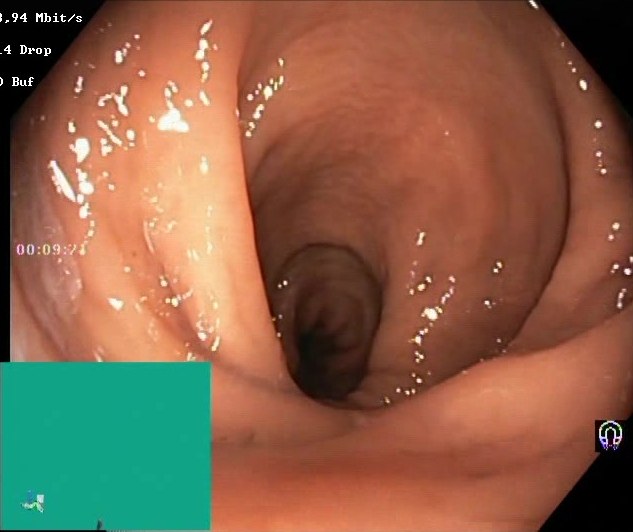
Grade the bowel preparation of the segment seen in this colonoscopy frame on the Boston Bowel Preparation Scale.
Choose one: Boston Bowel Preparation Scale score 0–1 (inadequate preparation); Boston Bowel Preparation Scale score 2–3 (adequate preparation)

Boston Bowel Preparation Scale score 2–3 (adequate preparation)